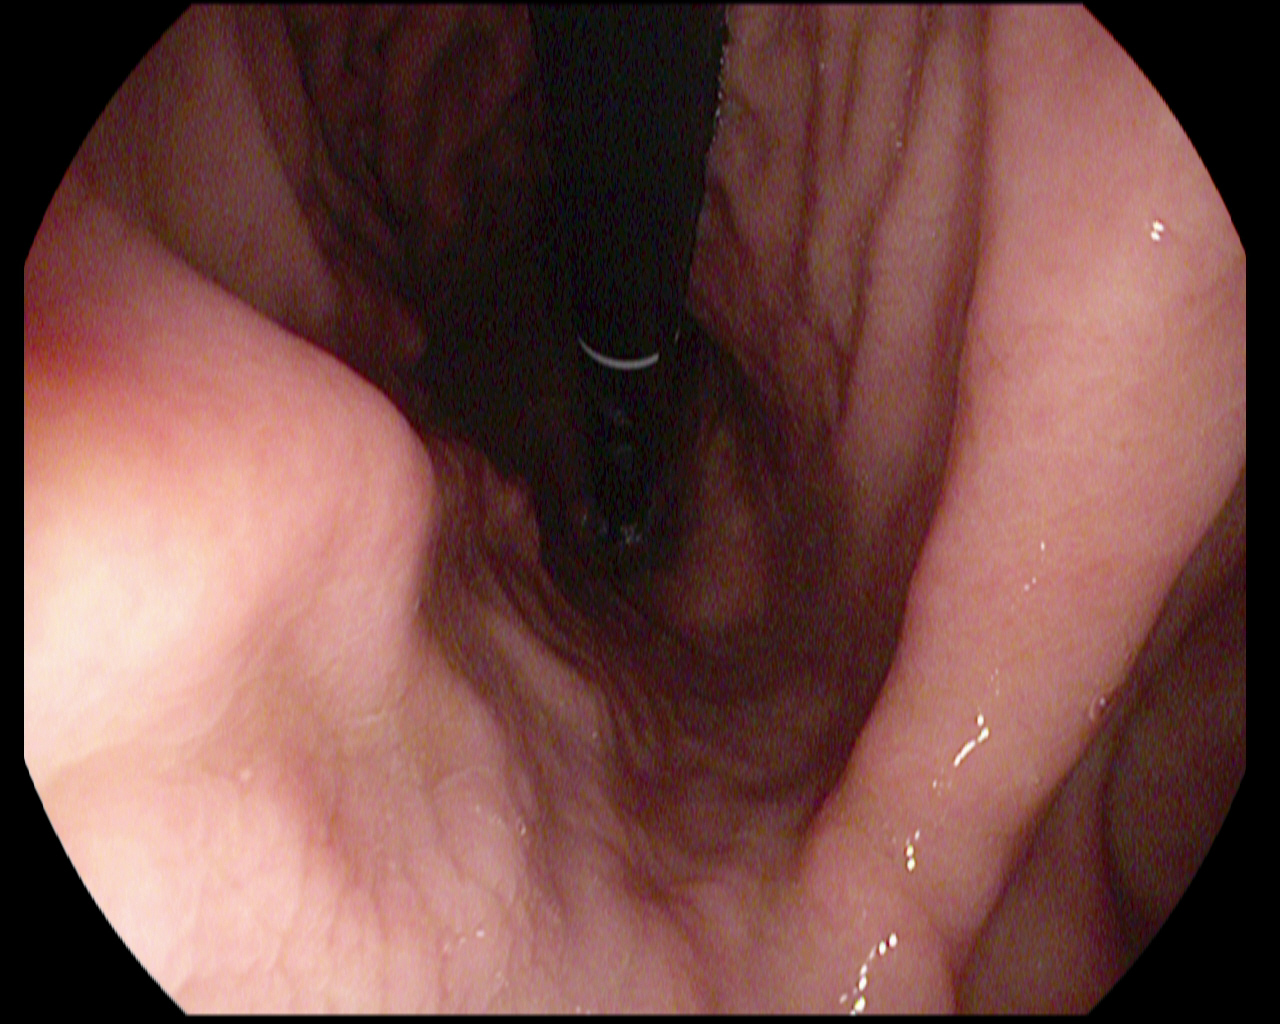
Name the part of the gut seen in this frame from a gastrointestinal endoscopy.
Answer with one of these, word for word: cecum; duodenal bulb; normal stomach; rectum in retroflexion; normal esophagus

normal stomach